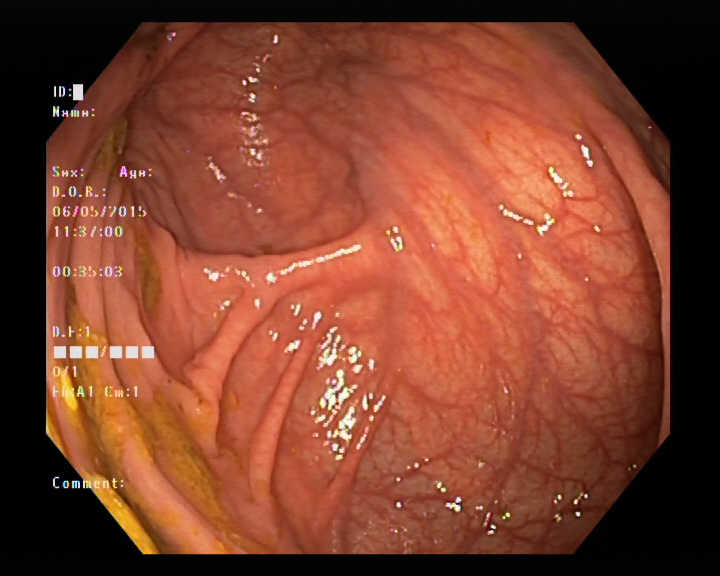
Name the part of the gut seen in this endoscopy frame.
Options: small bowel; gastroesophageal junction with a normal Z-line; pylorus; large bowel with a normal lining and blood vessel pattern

large bowel with a normal lining and blood vessel pattern